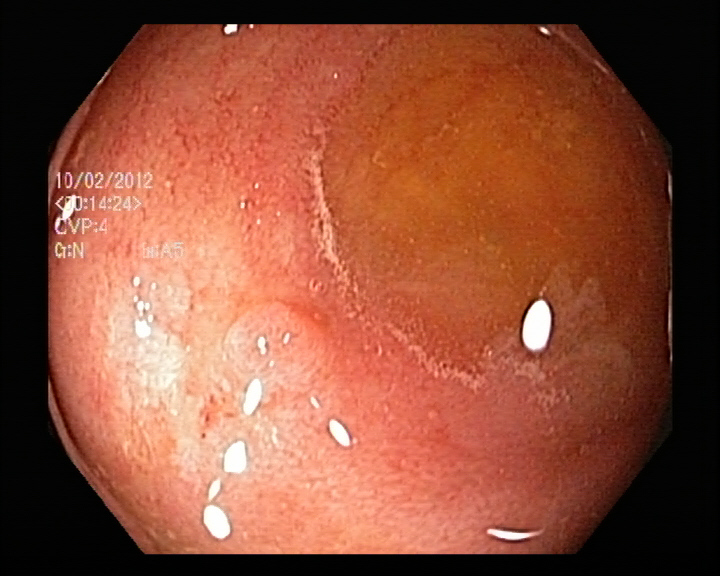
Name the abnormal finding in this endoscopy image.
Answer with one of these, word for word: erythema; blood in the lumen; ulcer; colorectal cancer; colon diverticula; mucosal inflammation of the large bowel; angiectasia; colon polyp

colon polyp